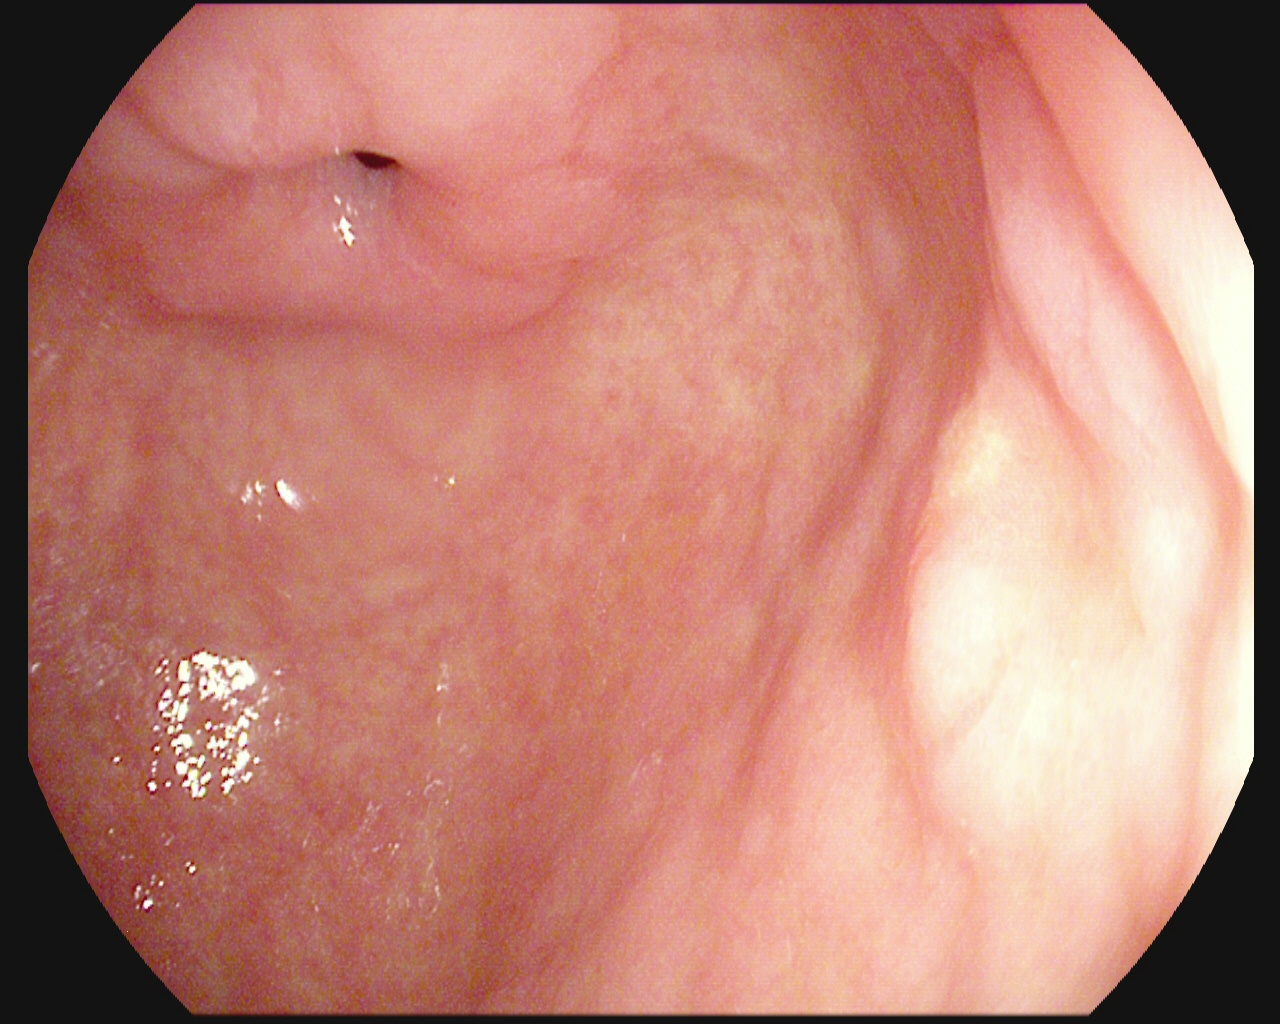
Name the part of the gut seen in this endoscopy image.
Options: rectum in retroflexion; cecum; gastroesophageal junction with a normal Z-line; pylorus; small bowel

pylorus